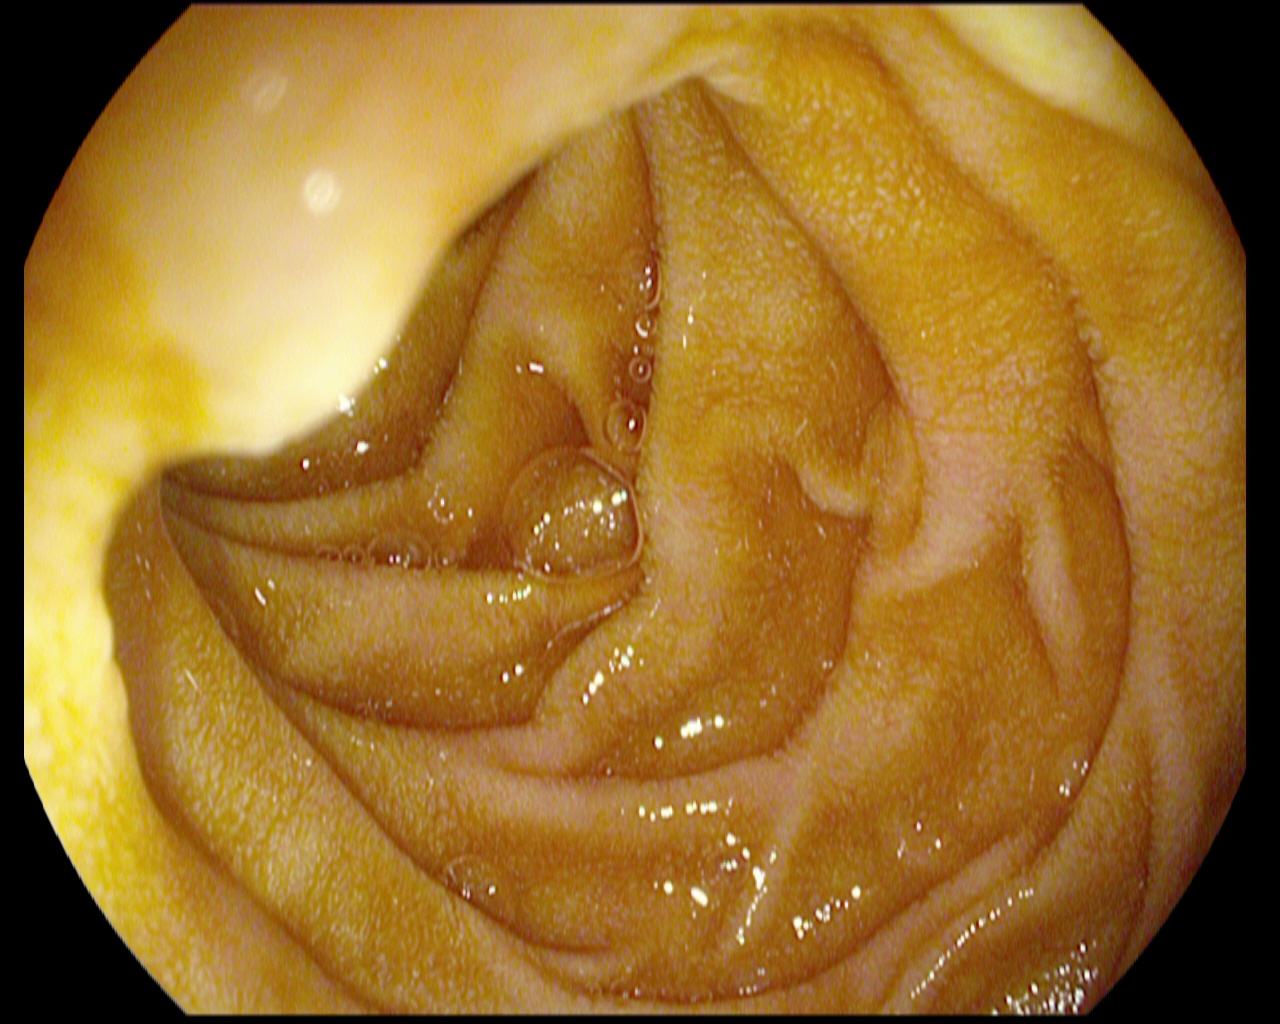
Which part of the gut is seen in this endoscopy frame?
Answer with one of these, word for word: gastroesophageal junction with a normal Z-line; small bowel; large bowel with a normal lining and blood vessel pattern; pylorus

small bowel